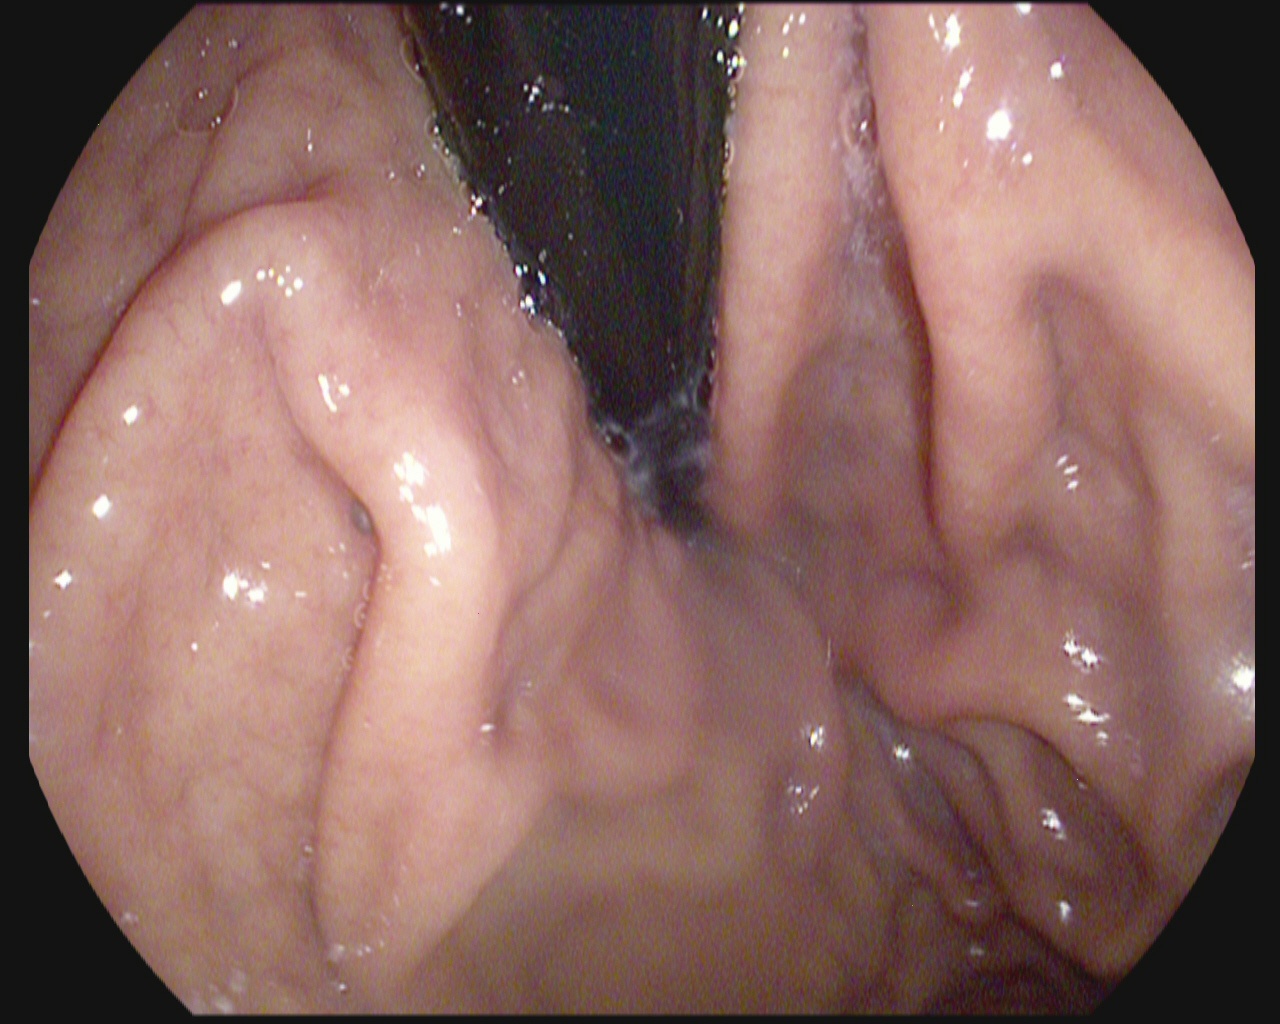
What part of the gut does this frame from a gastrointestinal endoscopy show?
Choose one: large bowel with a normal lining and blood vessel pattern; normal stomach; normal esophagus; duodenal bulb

normal stomach